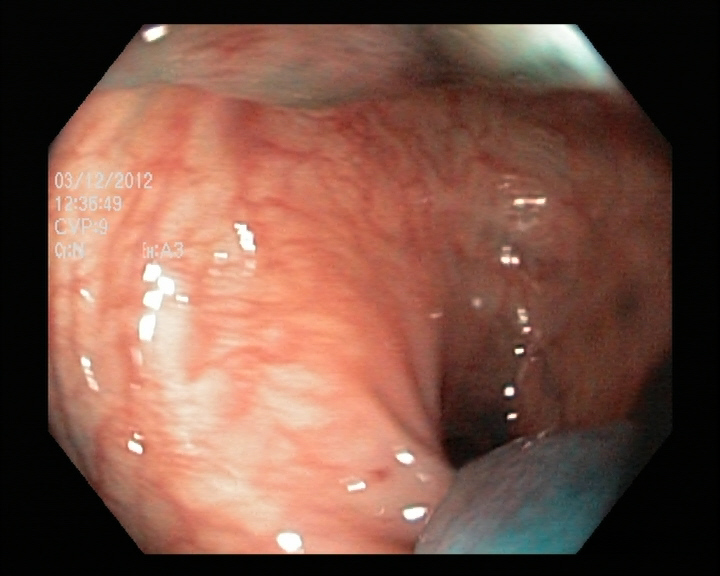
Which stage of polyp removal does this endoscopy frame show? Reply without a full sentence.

dyed and lifted polyp (pre-resection)